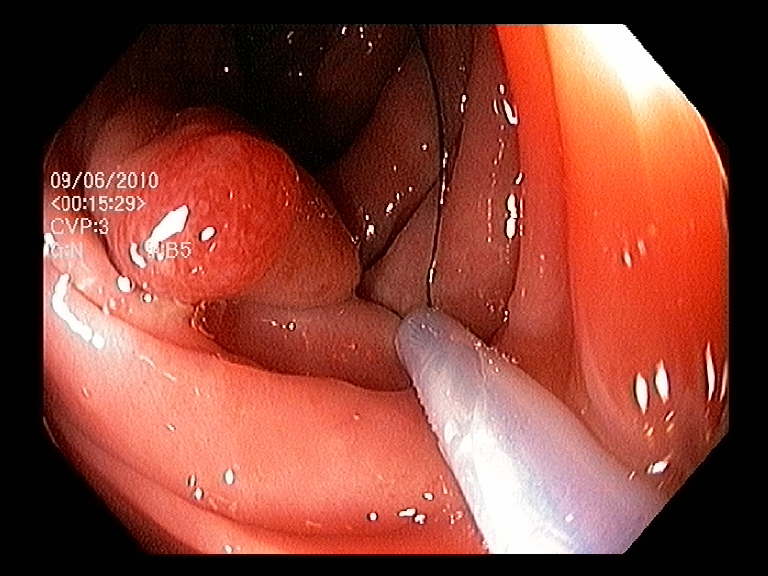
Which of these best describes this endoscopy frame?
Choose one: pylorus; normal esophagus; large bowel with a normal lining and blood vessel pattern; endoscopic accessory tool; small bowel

endoscopic accessory tool